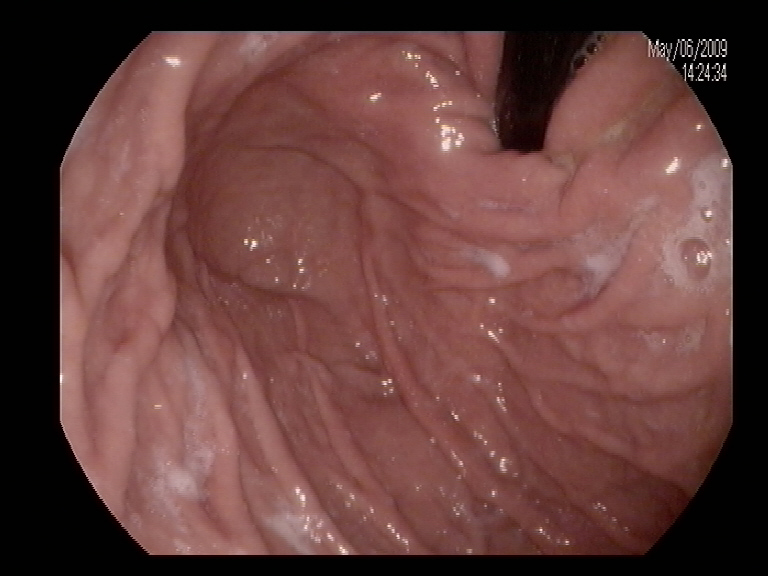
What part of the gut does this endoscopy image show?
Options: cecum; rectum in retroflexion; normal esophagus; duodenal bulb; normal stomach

normal stomach